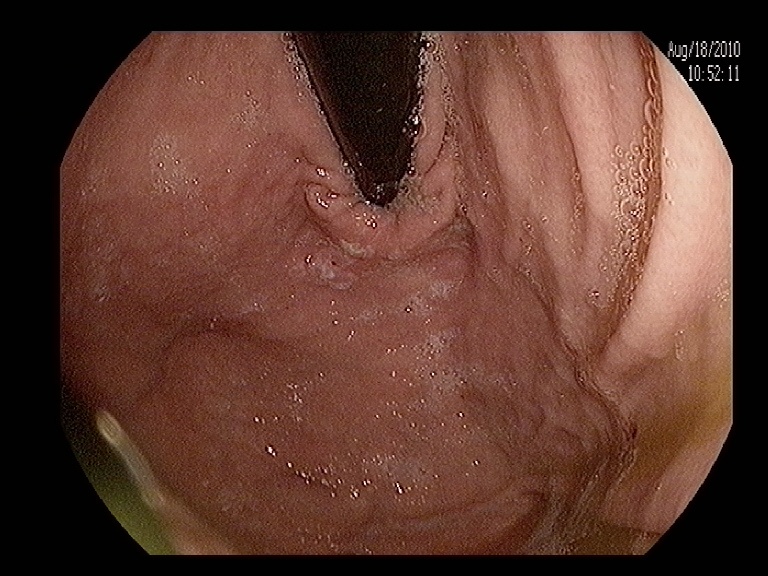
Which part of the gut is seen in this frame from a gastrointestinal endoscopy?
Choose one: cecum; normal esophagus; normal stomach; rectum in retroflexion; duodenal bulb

normal stomach